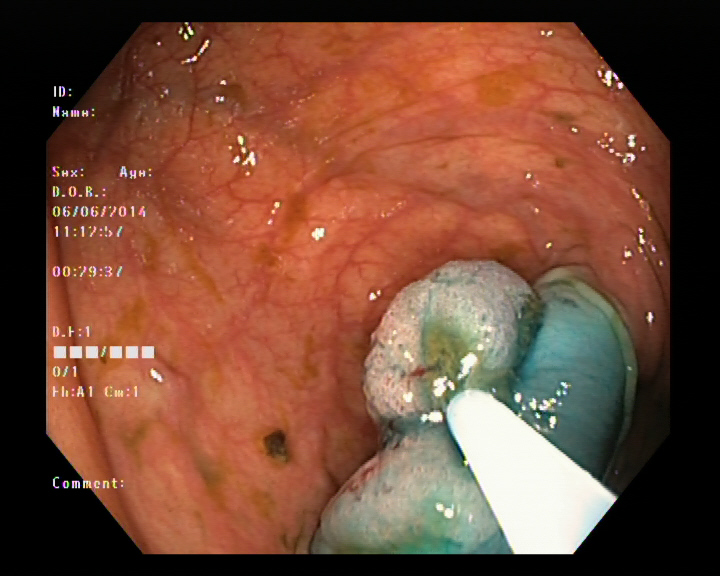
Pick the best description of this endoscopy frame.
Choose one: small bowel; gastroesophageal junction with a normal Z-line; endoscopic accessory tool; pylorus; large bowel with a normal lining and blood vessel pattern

endoscopic accessory tool